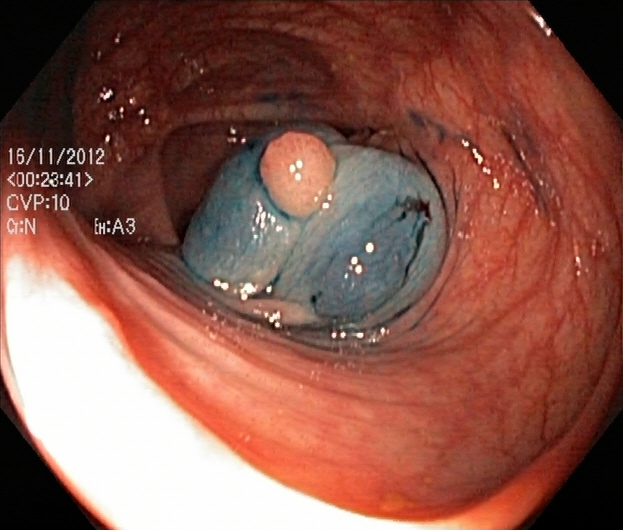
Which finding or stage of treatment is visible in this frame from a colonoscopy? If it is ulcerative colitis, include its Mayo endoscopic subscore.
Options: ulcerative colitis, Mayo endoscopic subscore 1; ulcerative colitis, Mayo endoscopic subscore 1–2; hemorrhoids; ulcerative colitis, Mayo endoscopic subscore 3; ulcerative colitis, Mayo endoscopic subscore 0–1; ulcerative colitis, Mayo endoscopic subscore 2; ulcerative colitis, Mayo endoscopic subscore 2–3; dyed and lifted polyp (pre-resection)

dyed and lifted polyp (pre-resection)